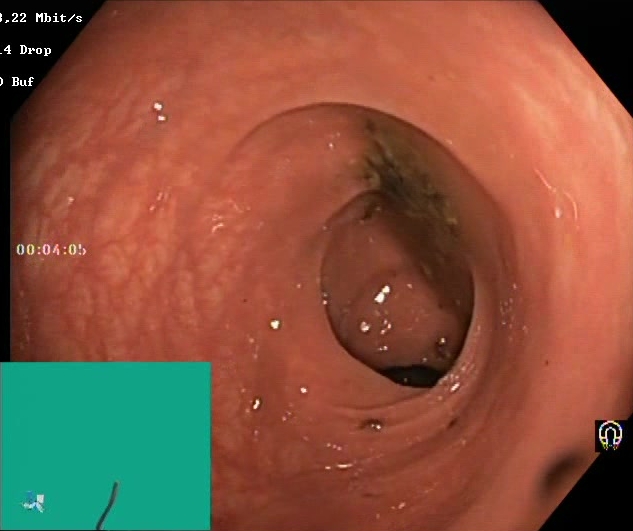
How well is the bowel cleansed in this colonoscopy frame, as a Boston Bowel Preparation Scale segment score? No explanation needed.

Boston Bowel Preparation Scale score 0–1 (inadequate preparation)